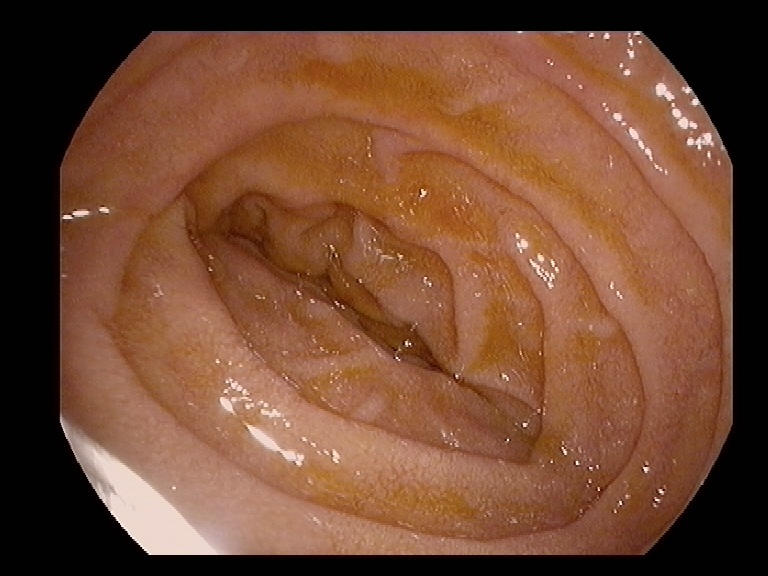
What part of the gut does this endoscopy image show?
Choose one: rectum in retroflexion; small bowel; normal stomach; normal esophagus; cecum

small bowel